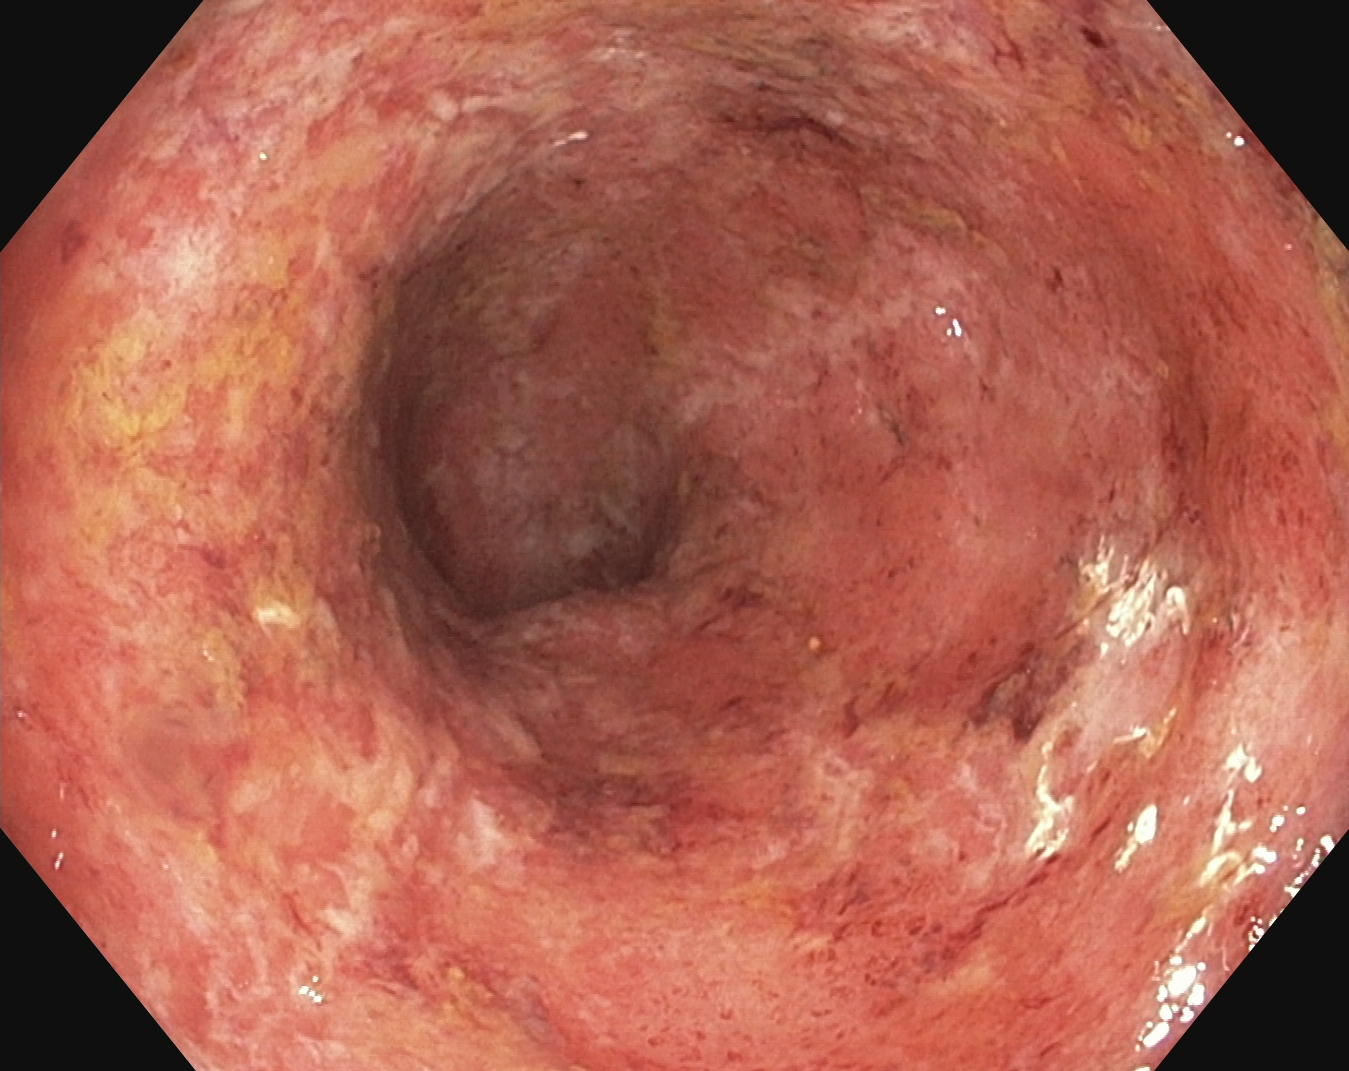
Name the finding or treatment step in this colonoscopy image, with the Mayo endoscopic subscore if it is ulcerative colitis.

ulcerative colitis, Mayo endoscopic subscore 2